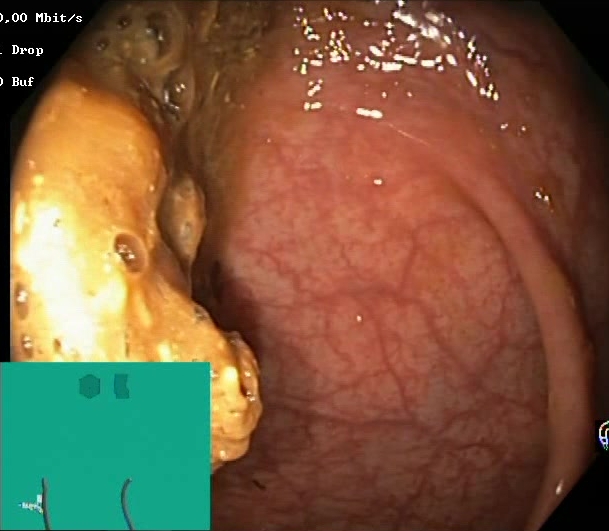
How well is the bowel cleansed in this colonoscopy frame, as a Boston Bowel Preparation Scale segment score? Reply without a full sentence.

Boston Bowel Preparation Scale score 0–1 (inadequate preparation)